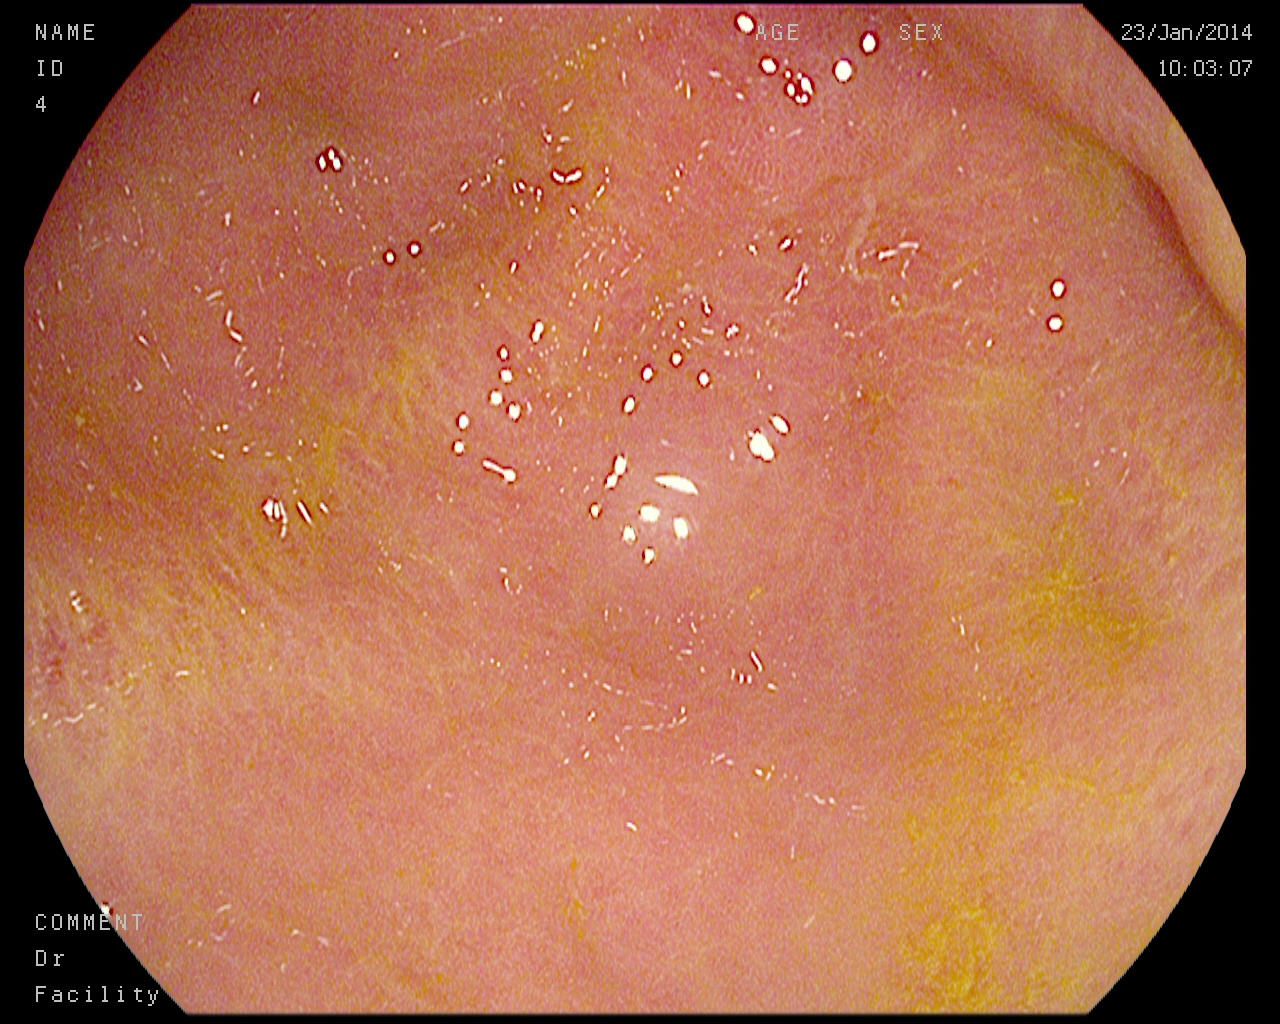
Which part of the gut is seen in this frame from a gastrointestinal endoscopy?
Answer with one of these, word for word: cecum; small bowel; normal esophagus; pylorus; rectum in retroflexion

small bowel